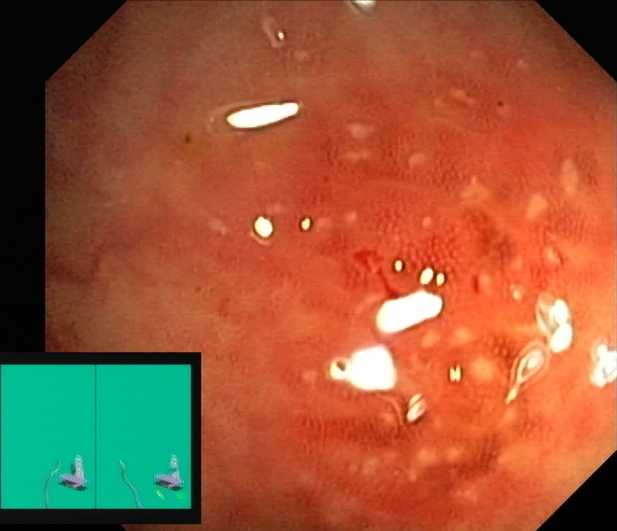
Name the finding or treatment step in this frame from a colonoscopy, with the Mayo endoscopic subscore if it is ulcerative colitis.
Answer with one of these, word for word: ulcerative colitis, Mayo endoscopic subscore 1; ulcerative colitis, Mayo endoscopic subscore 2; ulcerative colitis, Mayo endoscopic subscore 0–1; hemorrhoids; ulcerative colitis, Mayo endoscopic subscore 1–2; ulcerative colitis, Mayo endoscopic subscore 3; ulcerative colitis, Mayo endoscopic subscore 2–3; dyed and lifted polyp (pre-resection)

ulcerative colitis, Mayo endoscopic subscore 2